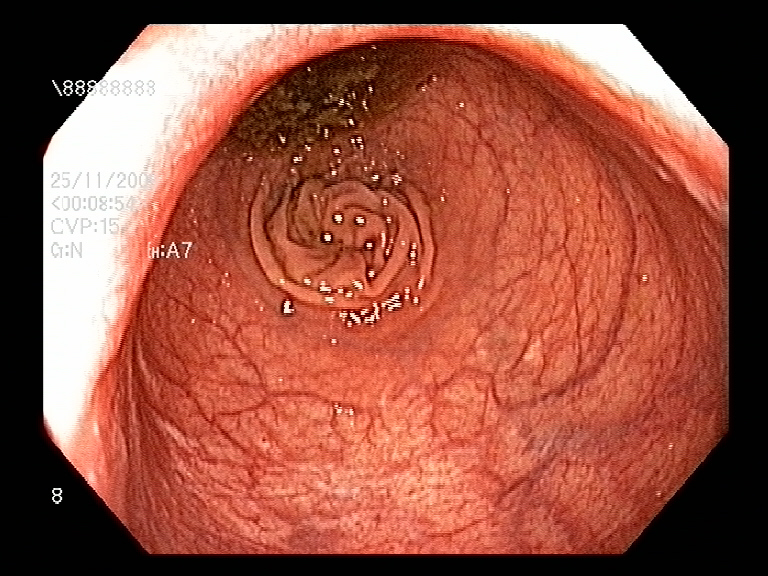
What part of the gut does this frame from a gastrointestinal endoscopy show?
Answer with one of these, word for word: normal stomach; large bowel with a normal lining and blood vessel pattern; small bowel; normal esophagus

large bowel with a normal lining and blood vessel pattern